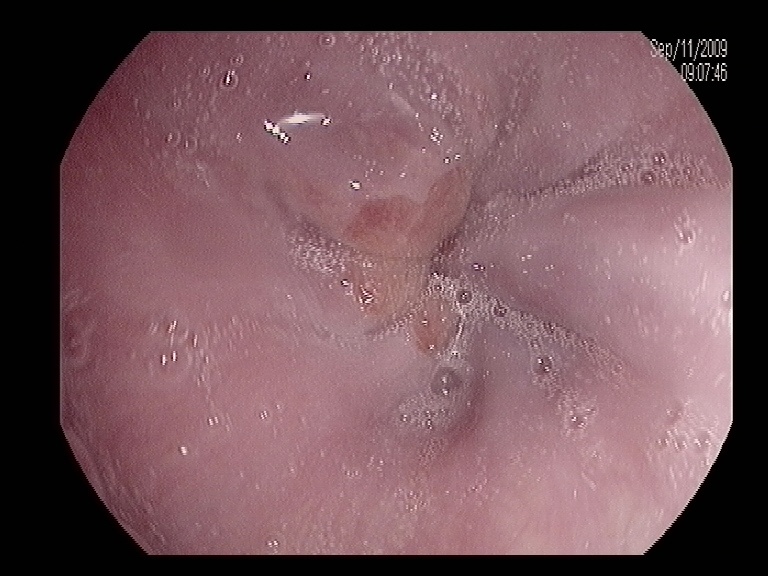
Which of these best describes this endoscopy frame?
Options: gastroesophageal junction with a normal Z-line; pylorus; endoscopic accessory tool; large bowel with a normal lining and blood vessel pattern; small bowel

gastroesophageal junction with a normal Z-line